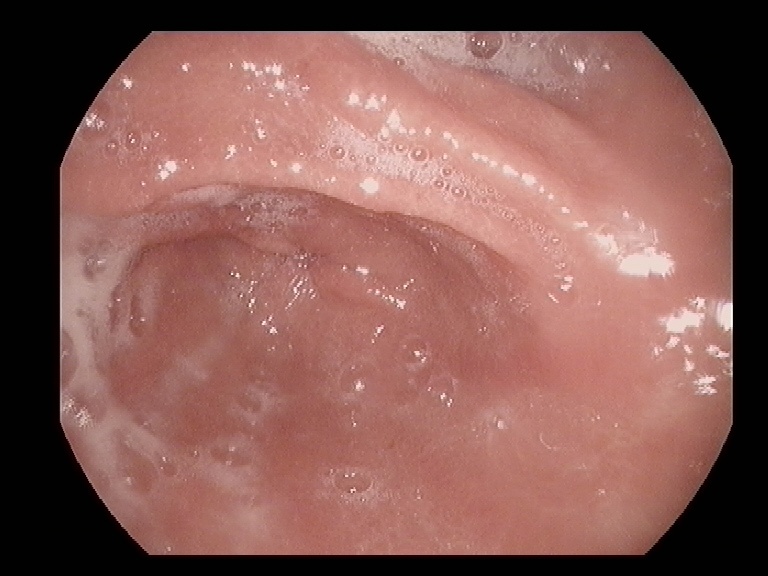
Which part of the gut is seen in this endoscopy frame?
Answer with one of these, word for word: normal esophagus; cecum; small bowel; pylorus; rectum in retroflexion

pylorus